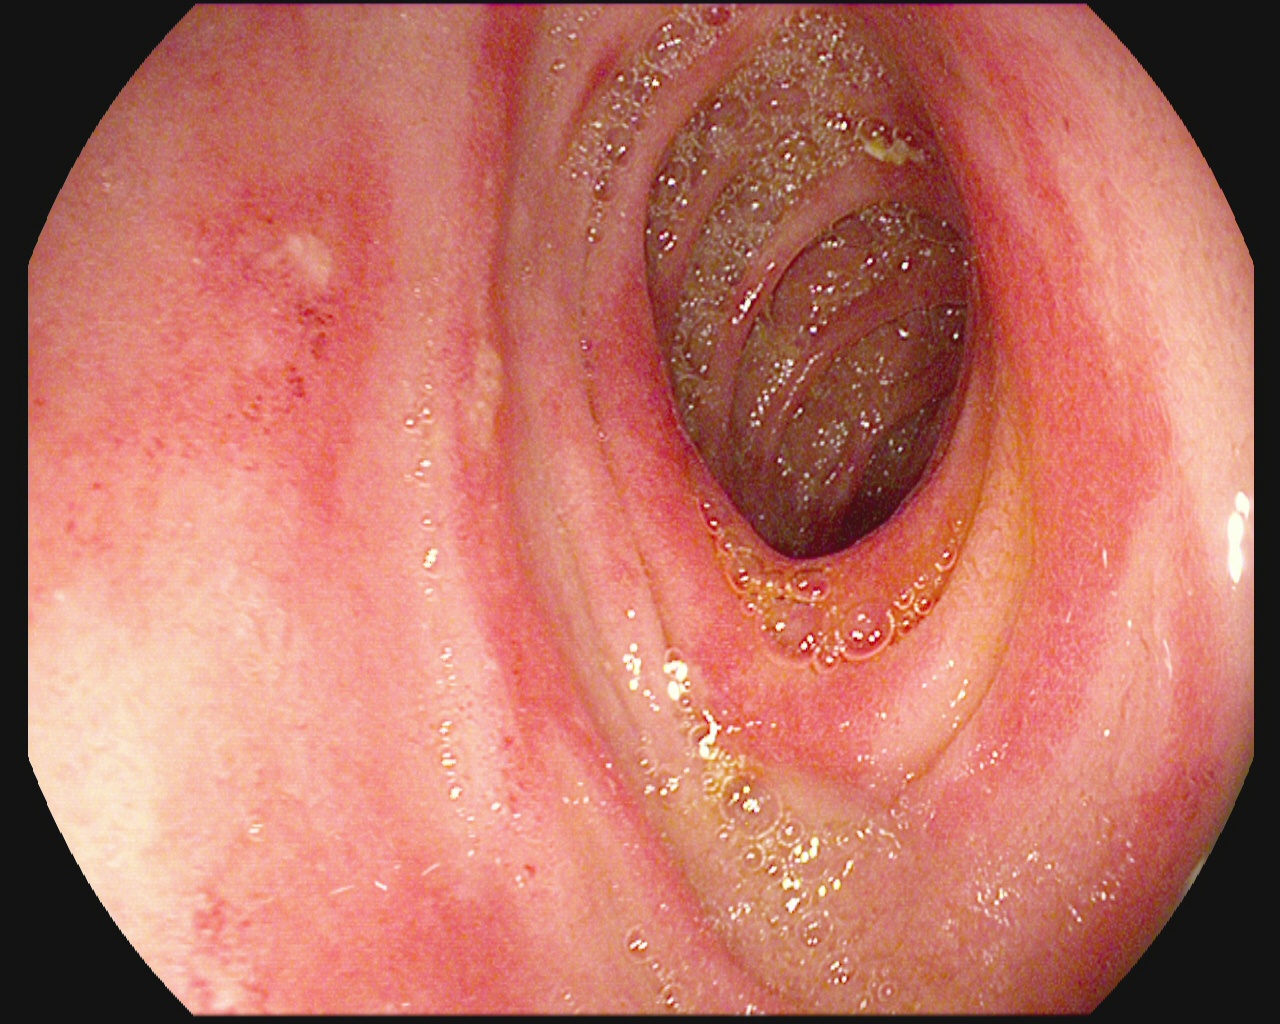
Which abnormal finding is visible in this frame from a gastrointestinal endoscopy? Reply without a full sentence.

ulcer